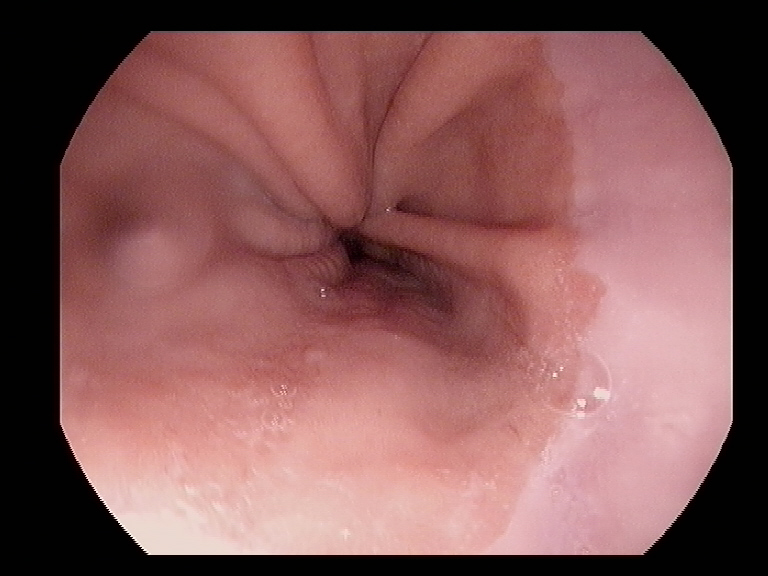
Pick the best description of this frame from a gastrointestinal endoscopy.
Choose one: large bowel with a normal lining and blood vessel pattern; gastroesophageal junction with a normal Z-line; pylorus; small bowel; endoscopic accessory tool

gastroesophageal junction with a normal Z-line